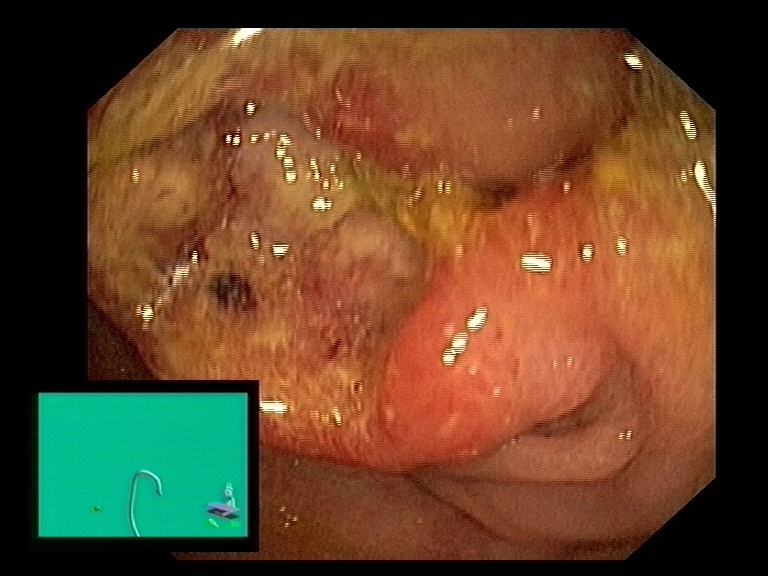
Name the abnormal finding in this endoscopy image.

colorectal cancer